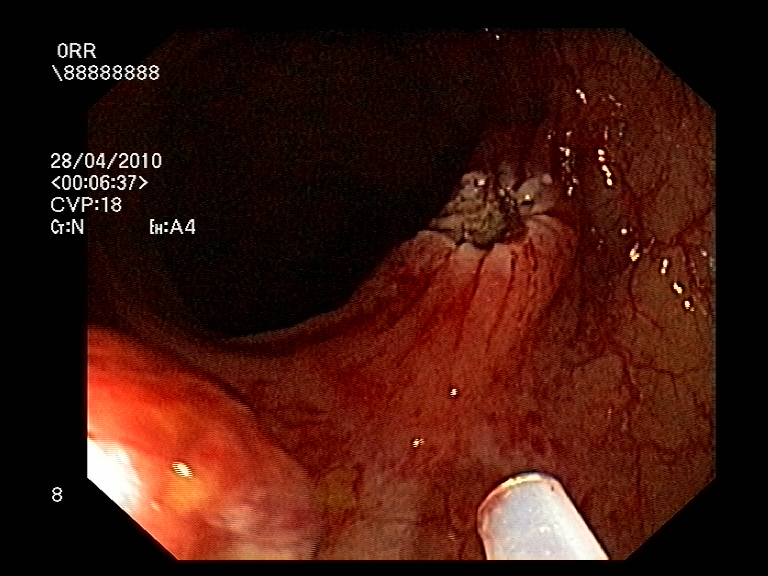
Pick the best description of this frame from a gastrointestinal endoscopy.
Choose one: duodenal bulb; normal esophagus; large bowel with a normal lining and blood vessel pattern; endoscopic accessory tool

endoscopic accessory tool